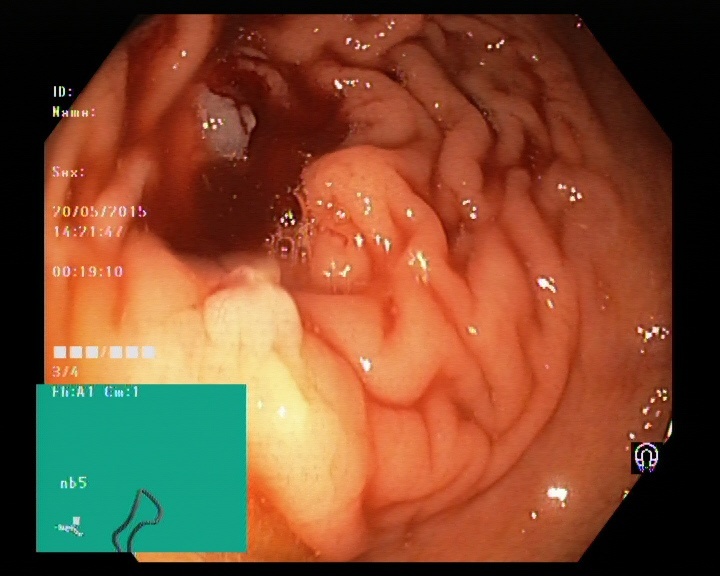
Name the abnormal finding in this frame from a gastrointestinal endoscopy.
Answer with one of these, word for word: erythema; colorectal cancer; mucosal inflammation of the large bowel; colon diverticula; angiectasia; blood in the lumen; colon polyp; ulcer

blood in the lumen